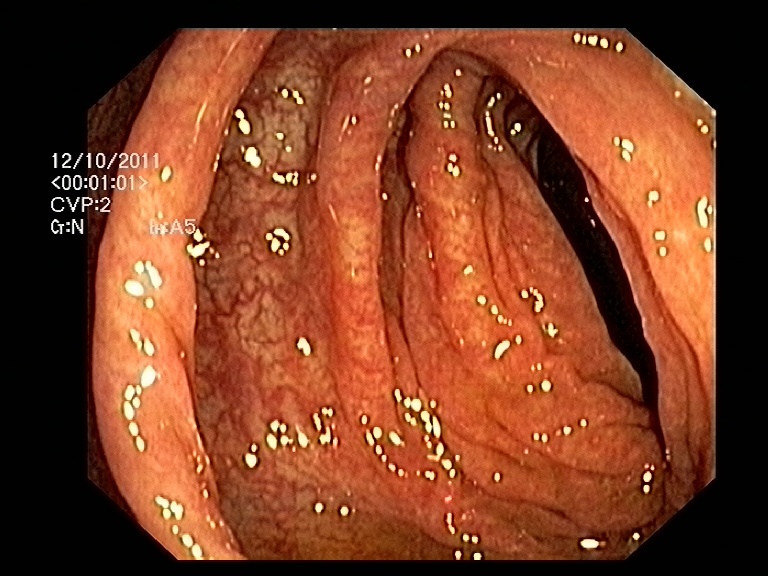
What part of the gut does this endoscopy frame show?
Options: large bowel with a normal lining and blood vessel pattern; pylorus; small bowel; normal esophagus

large bowel with a normal lining and blood vessel pattern